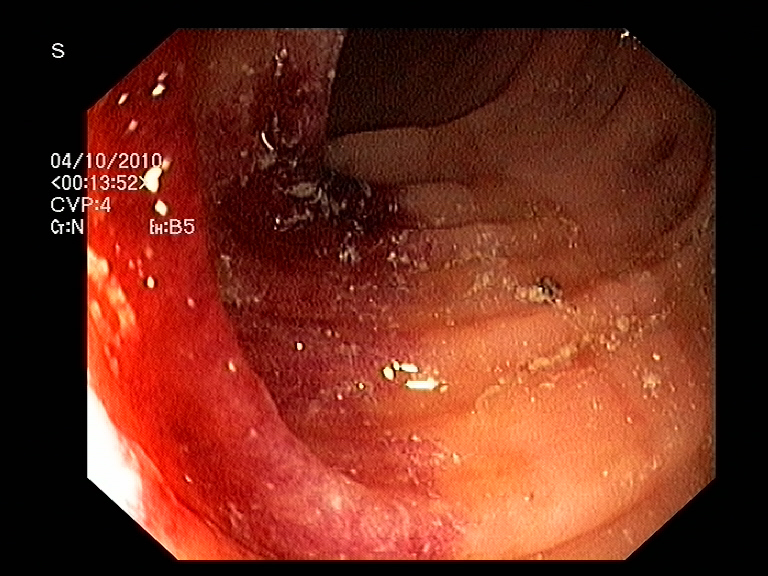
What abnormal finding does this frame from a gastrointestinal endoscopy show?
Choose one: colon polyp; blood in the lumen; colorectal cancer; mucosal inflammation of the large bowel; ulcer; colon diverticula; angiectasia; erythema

blood in the lumen